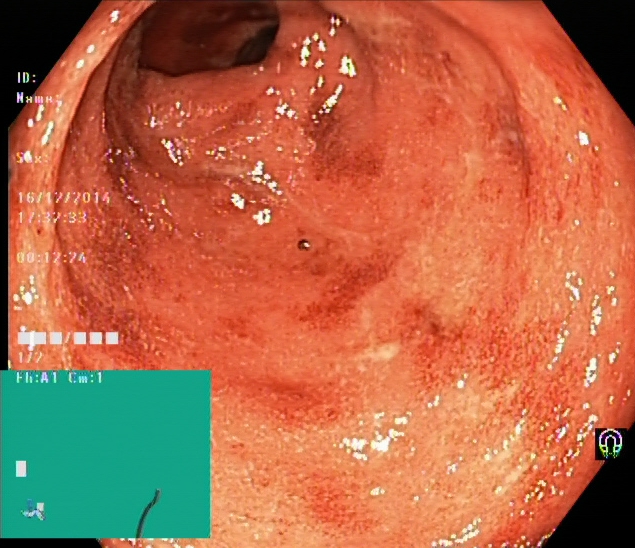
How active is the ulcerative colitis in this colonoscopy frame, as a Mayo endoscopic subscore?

ulcerative colitis, Mayo endoscopic subscore 2